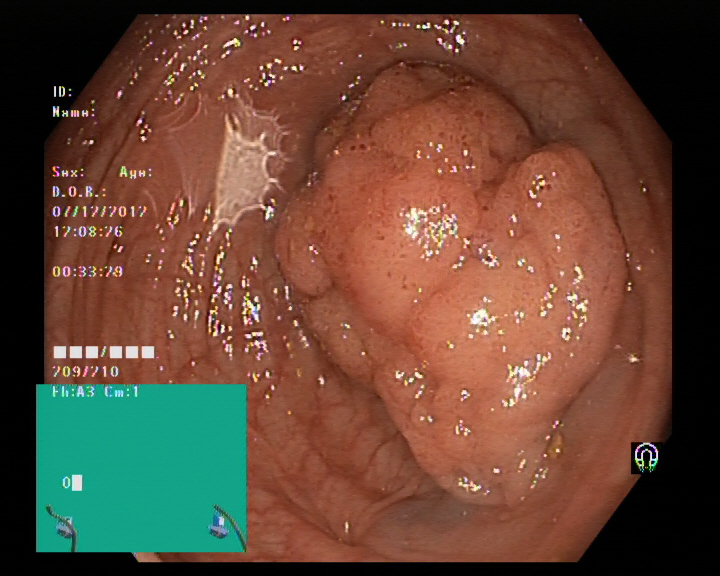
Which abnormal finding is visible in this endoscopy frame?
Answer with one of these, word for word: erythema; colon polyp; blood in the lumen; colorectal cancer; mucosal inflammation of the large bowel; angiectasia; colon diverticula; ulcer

colon polyp